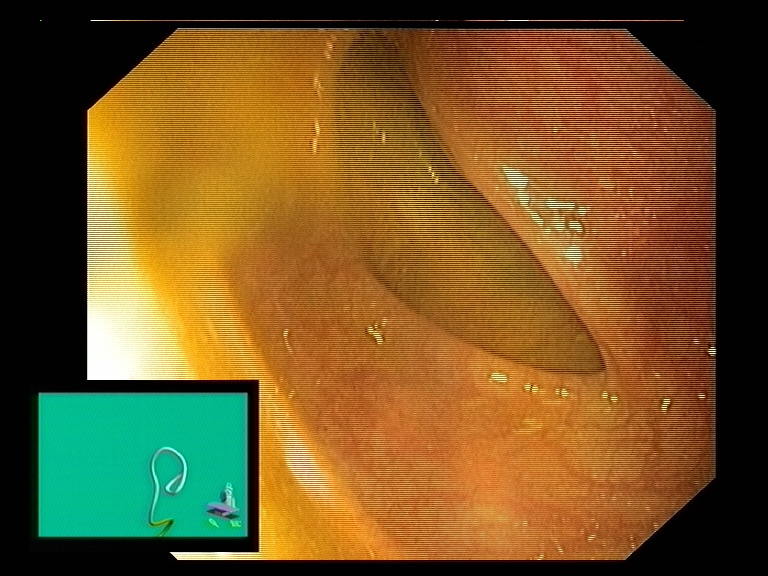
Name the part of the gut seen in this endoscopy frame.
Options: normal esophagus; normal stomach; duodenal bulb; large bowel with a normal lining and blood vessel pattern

large bowel with a normal lining and blood vessel pattern